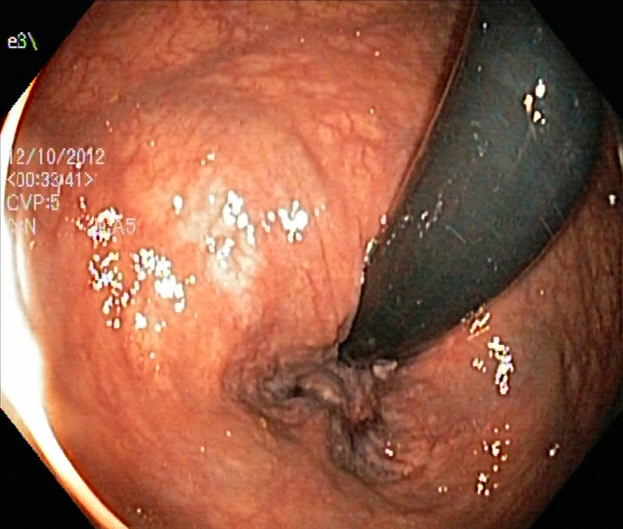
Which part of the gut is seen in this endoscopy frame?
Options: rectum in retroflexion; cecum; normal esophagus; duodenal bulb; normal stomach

rectum in retroflexion